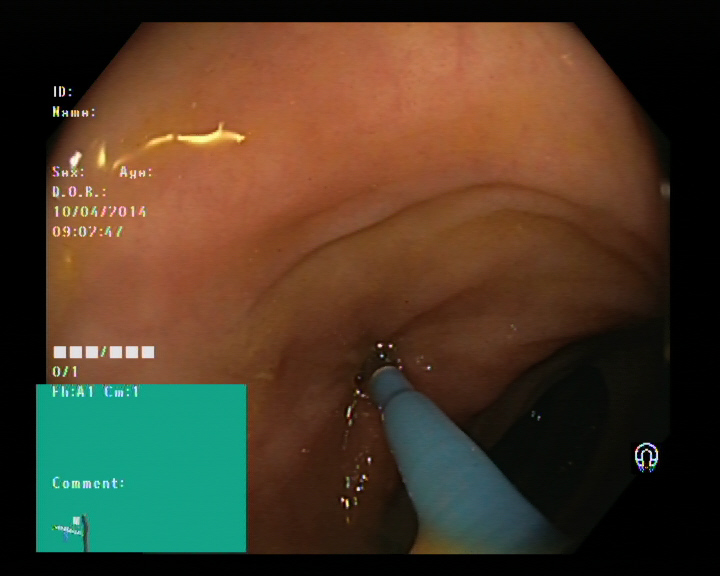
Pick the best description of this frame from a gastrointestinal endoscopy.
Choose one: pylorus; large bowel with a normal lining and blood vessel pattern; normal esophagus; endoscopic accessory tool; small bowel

endoscopic accessory tool